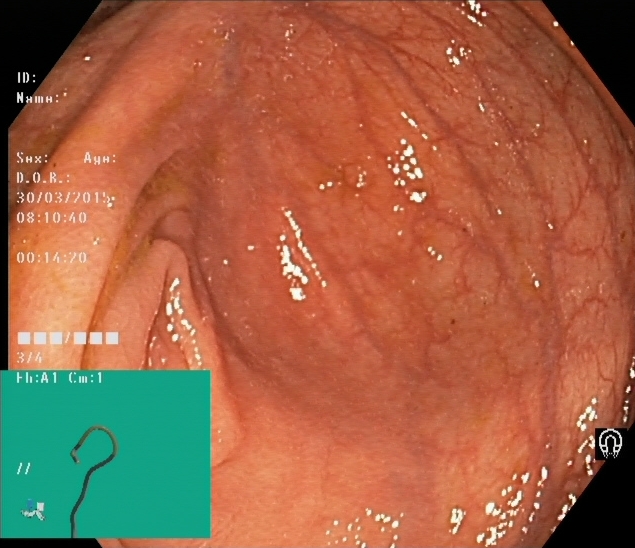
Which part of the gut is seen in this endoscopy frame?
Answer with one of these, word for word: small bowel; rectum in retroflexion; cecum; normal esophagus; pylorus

cecum